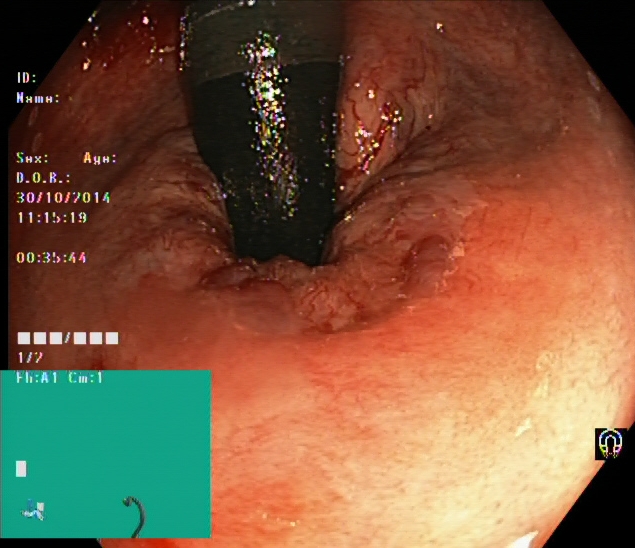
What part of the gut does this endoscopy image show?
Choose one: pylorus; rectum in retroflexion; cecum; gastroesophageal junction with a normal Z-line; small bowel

rectum in retroflexion